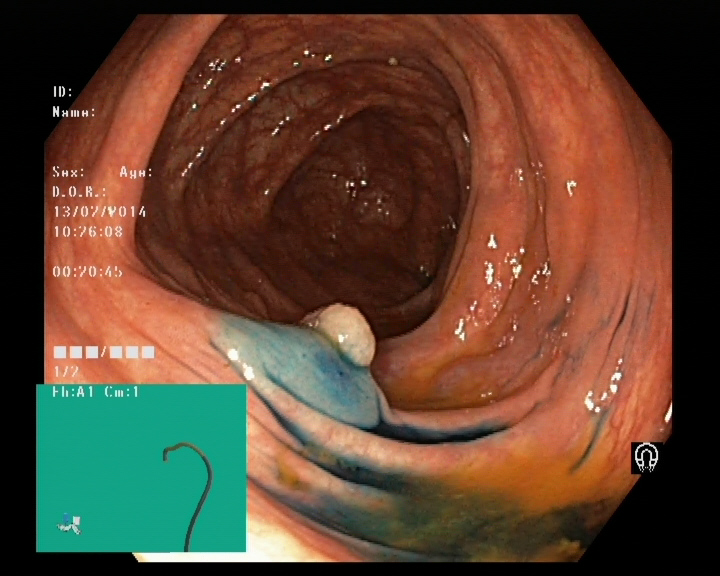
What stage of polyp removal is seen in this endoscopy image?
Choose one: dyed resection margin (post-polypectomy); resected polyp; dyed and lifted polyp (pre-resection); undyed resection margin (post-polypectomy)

dyed and lifted polyp (pre-resection)